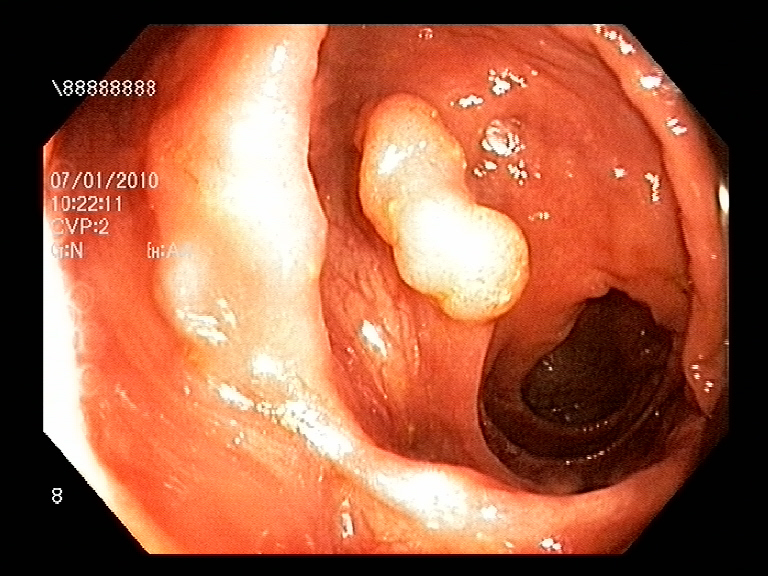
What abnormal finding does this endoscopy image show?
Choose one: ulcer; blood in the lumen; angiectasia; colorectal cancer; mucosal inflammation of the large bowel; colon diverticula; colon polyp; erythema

colon polyp